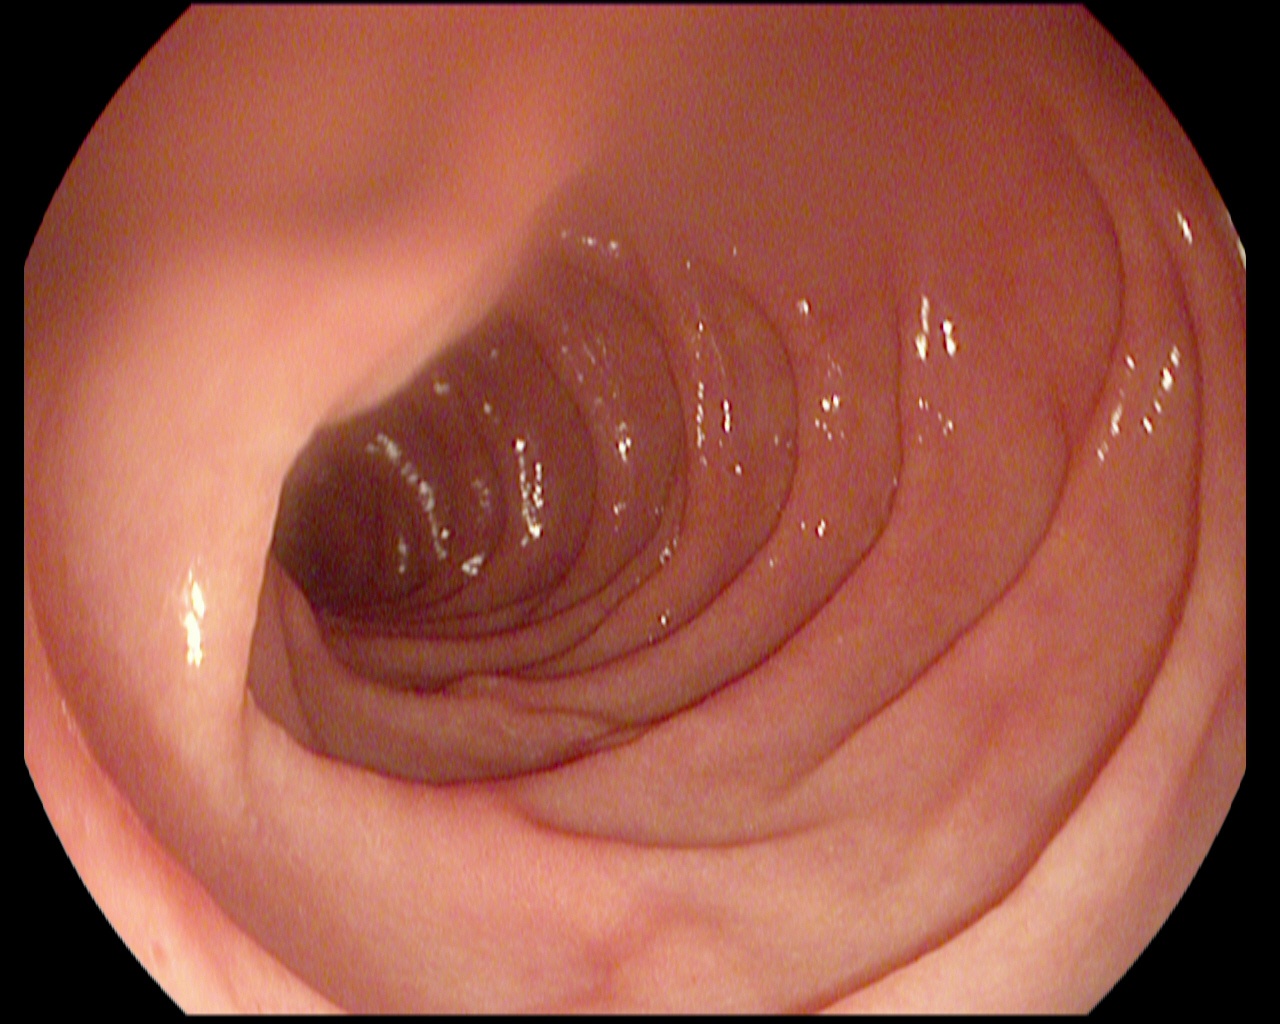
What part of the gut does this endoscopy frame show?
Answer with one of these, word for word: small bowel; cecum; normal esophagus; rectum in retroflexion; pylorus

small bowel